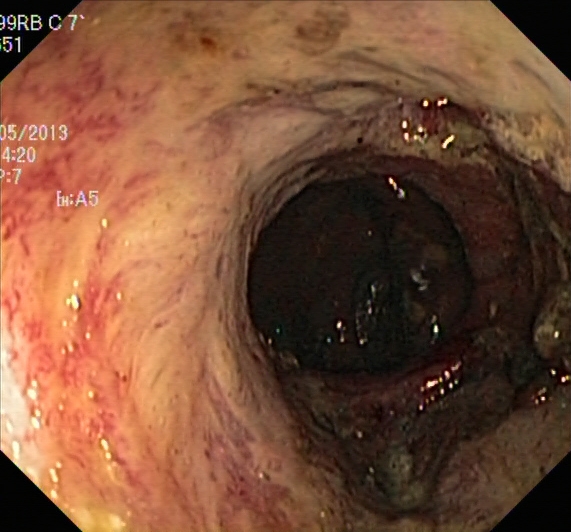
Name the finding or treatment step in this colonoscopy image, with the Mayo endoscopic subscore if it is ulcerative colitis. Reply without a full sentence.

ulcerative colitis, Mayo endoscopic subscore 2–3